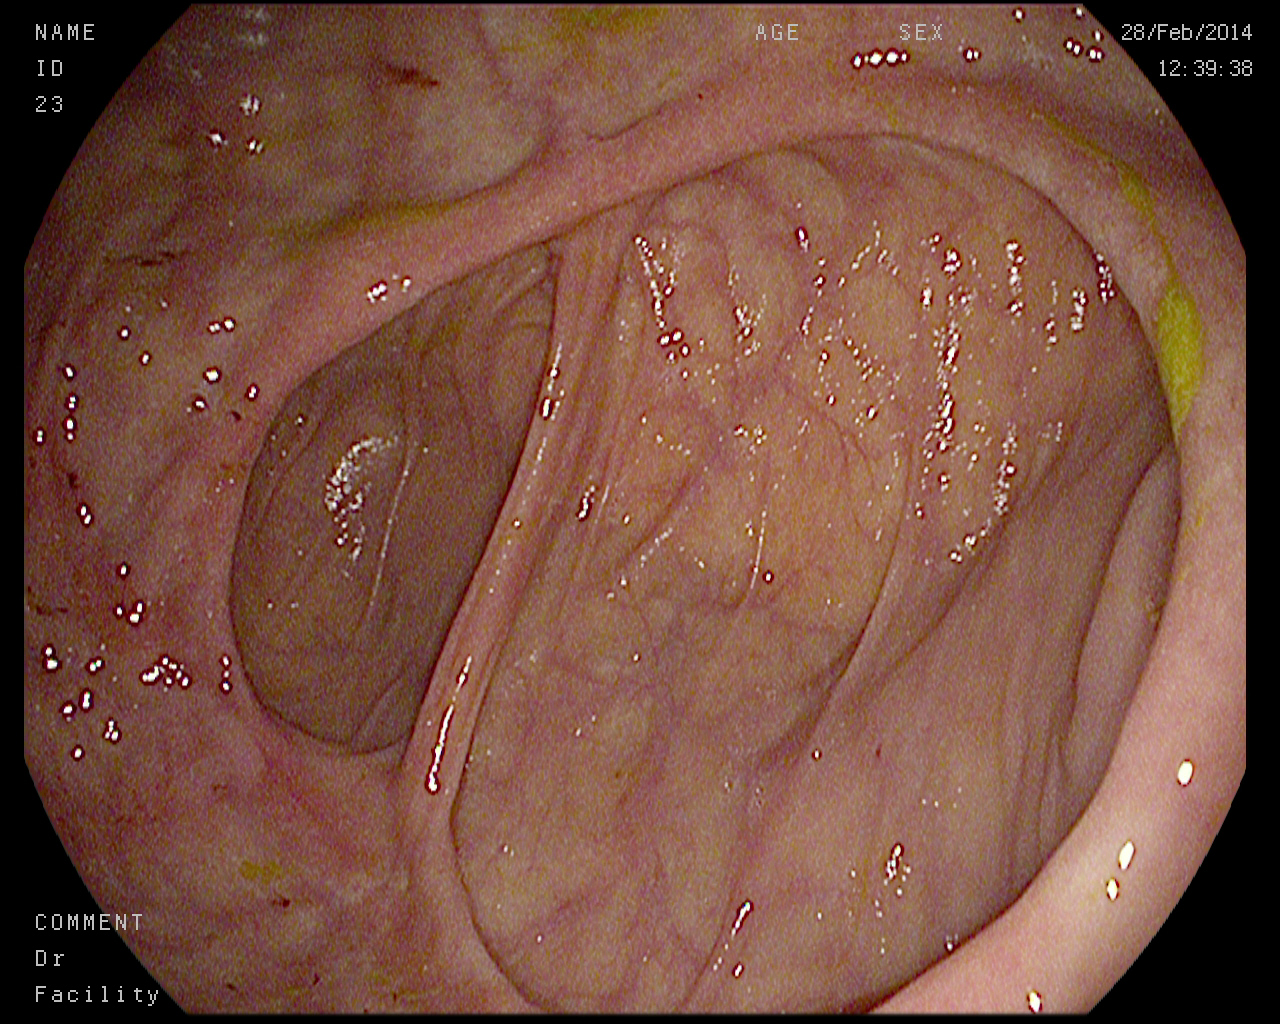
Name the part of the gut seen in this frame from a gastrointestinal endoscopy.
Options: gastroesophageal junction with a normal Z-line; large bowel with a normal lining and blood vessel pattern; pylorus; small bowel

large bowel with a normal lining and blood vessel pattern